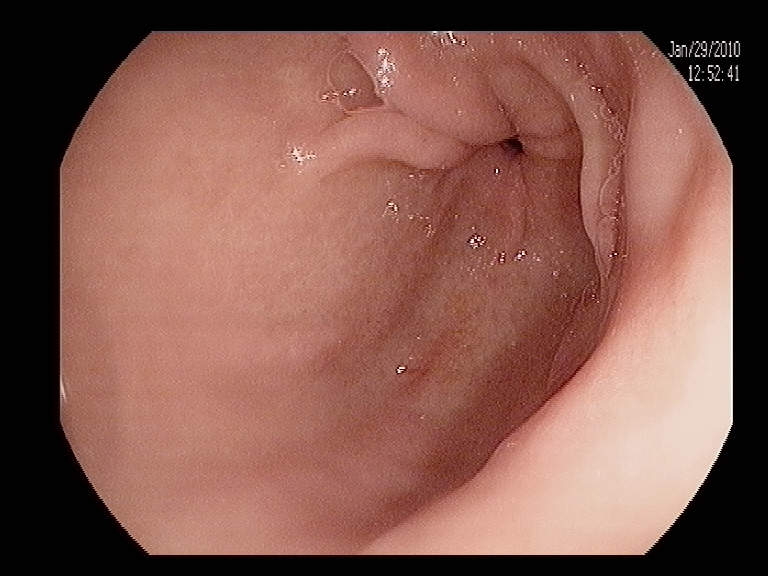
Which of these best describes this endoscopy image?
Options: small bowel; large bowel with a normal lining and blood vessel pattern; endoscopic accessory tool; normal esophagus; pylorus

pylorus